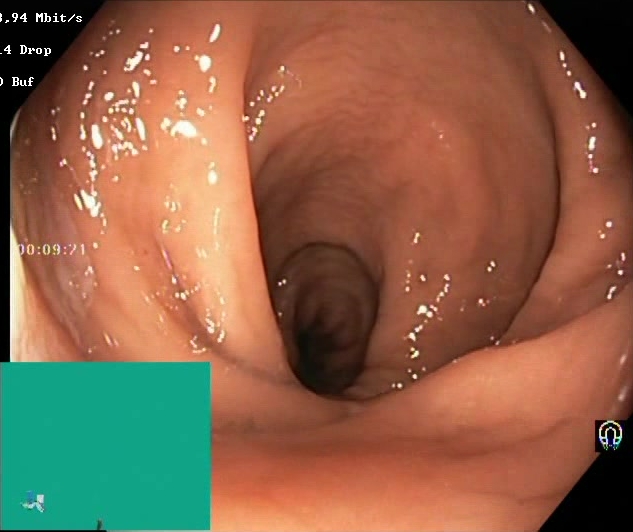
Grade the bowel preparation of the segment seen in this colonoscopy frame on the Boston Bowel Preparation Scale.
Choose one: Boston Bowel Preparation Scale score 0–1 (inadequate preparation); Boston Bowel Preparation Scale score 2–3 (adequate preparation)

Boston Bowel Preparation Scale score 2–3 (adequate preparation)